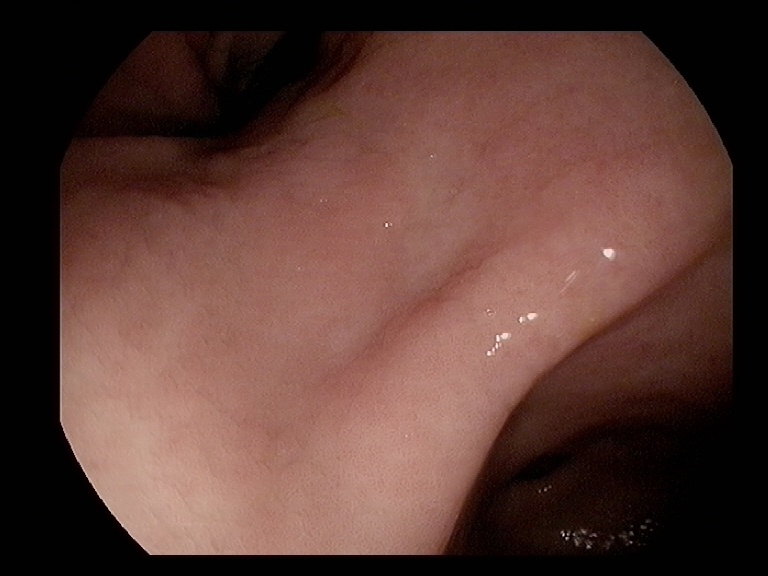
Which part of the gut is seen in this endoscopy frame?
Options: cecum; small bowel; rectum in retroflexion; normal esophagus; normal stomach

normal stomach